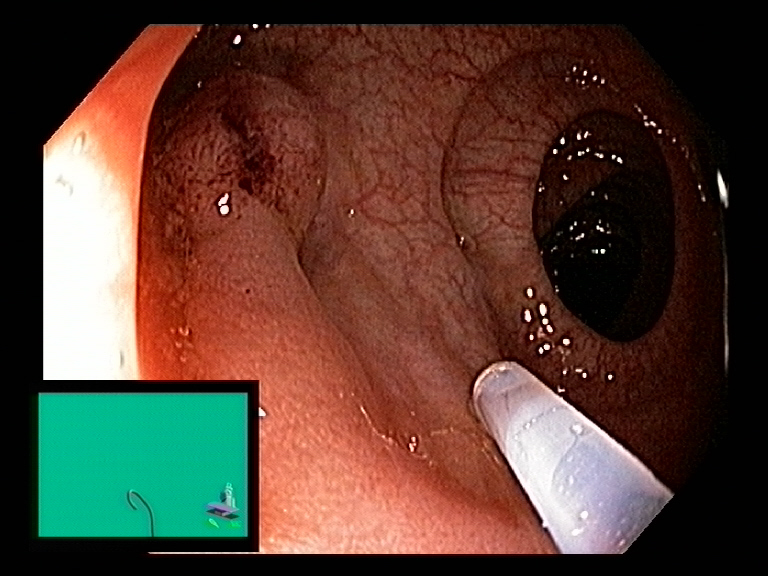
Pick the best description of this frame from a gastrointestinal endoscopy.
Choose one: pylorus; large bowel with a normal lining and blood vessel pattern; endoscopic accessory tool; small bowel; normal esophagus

endoscopic accessory tool